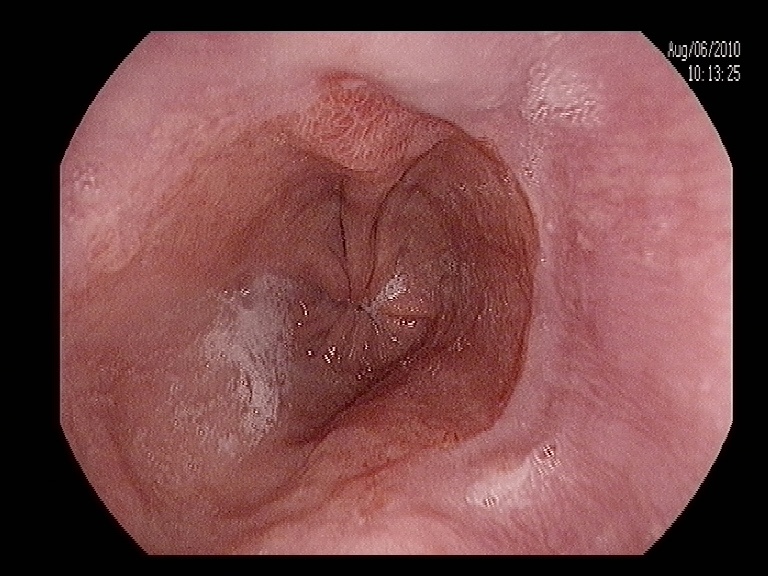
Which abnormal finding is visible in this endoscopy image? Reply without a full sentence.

esophagitis